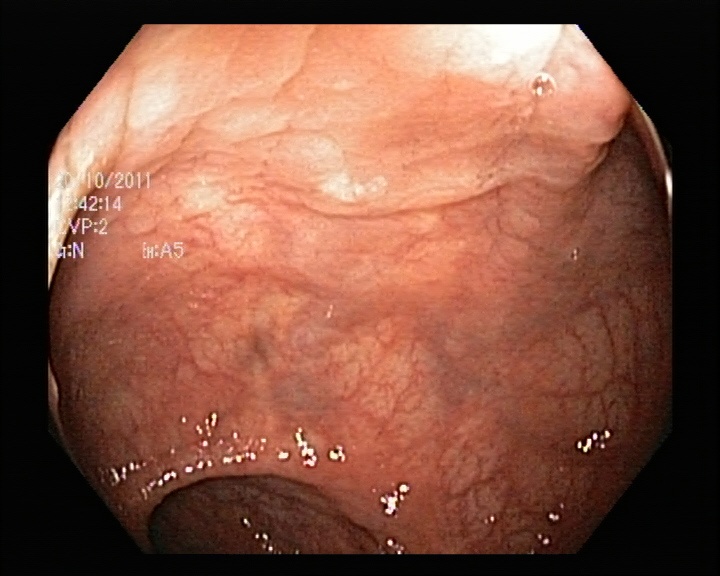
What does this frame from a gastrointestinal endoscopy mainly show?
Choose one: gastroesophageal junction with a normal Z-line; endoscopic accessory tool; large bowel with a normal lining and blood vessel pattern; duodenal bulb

large bowel with a normal lining and blood vessel pattern